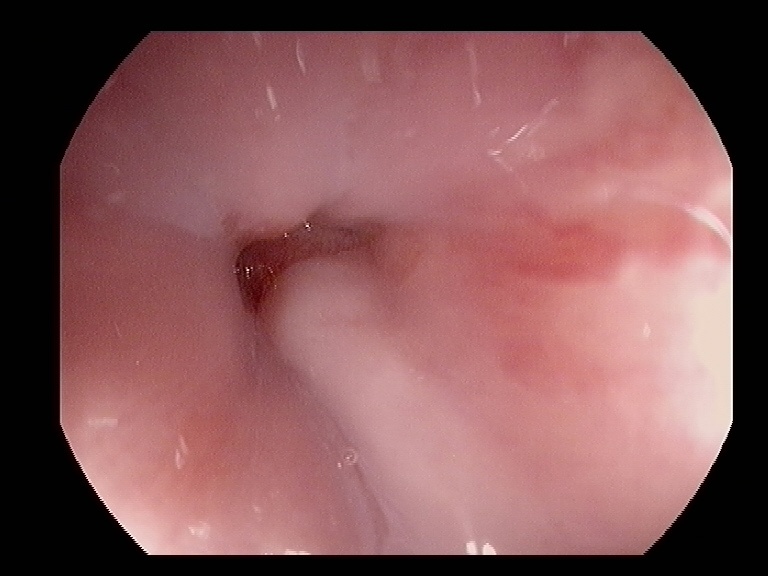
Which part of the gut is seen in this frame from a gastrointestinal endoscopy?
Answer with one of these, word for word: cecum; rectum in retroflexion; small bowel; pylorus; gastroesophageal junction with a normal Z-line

gastroesophageal junction with a normal Z-line